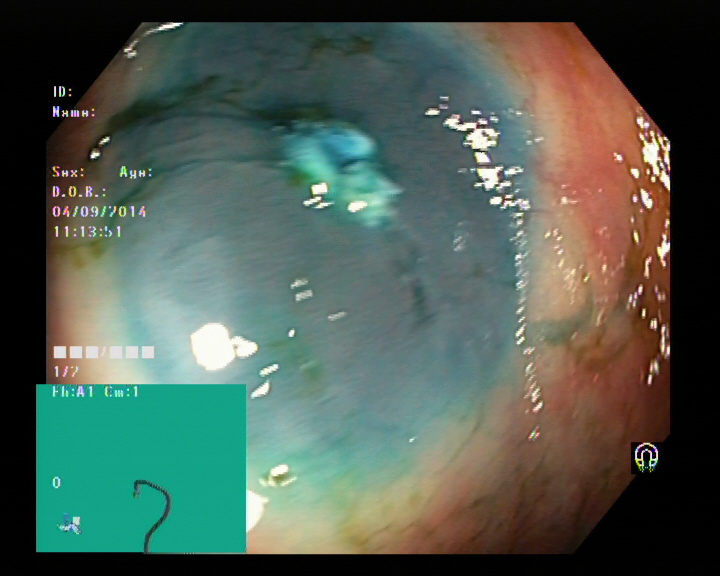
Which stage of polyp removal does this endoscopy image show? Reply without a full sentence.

dyed resection margin (post-polypectomy)